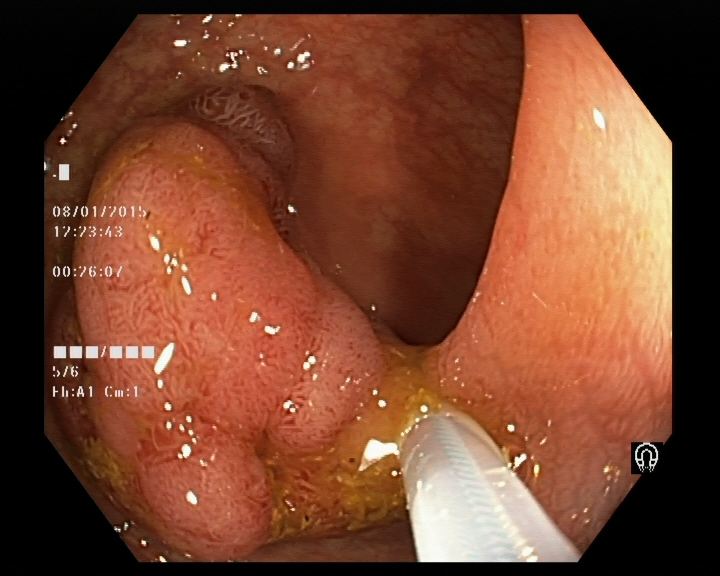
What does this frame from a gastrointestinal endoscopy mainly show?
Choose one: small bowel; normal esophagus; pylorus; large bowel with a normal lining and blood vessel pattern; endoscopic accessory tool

endoscopic accessory tool